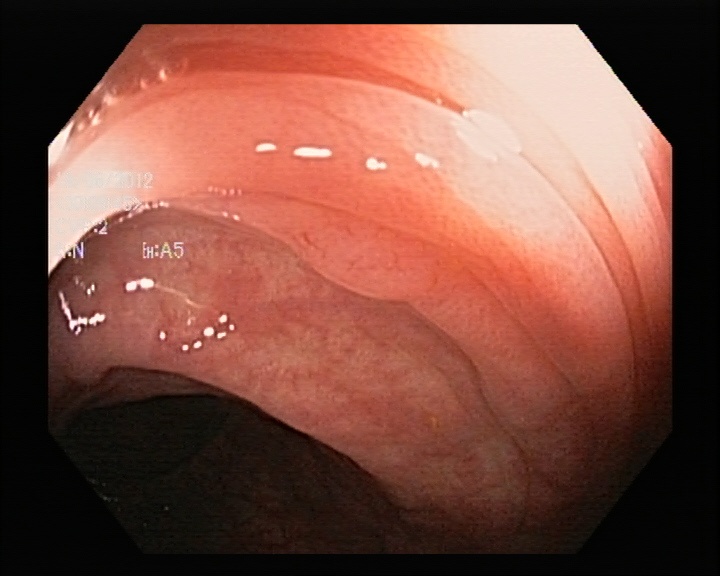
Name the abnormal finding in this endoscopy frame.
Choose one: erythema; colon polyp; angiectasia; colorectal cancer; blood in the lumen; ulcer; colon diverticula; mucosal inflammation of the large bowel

colon polyp